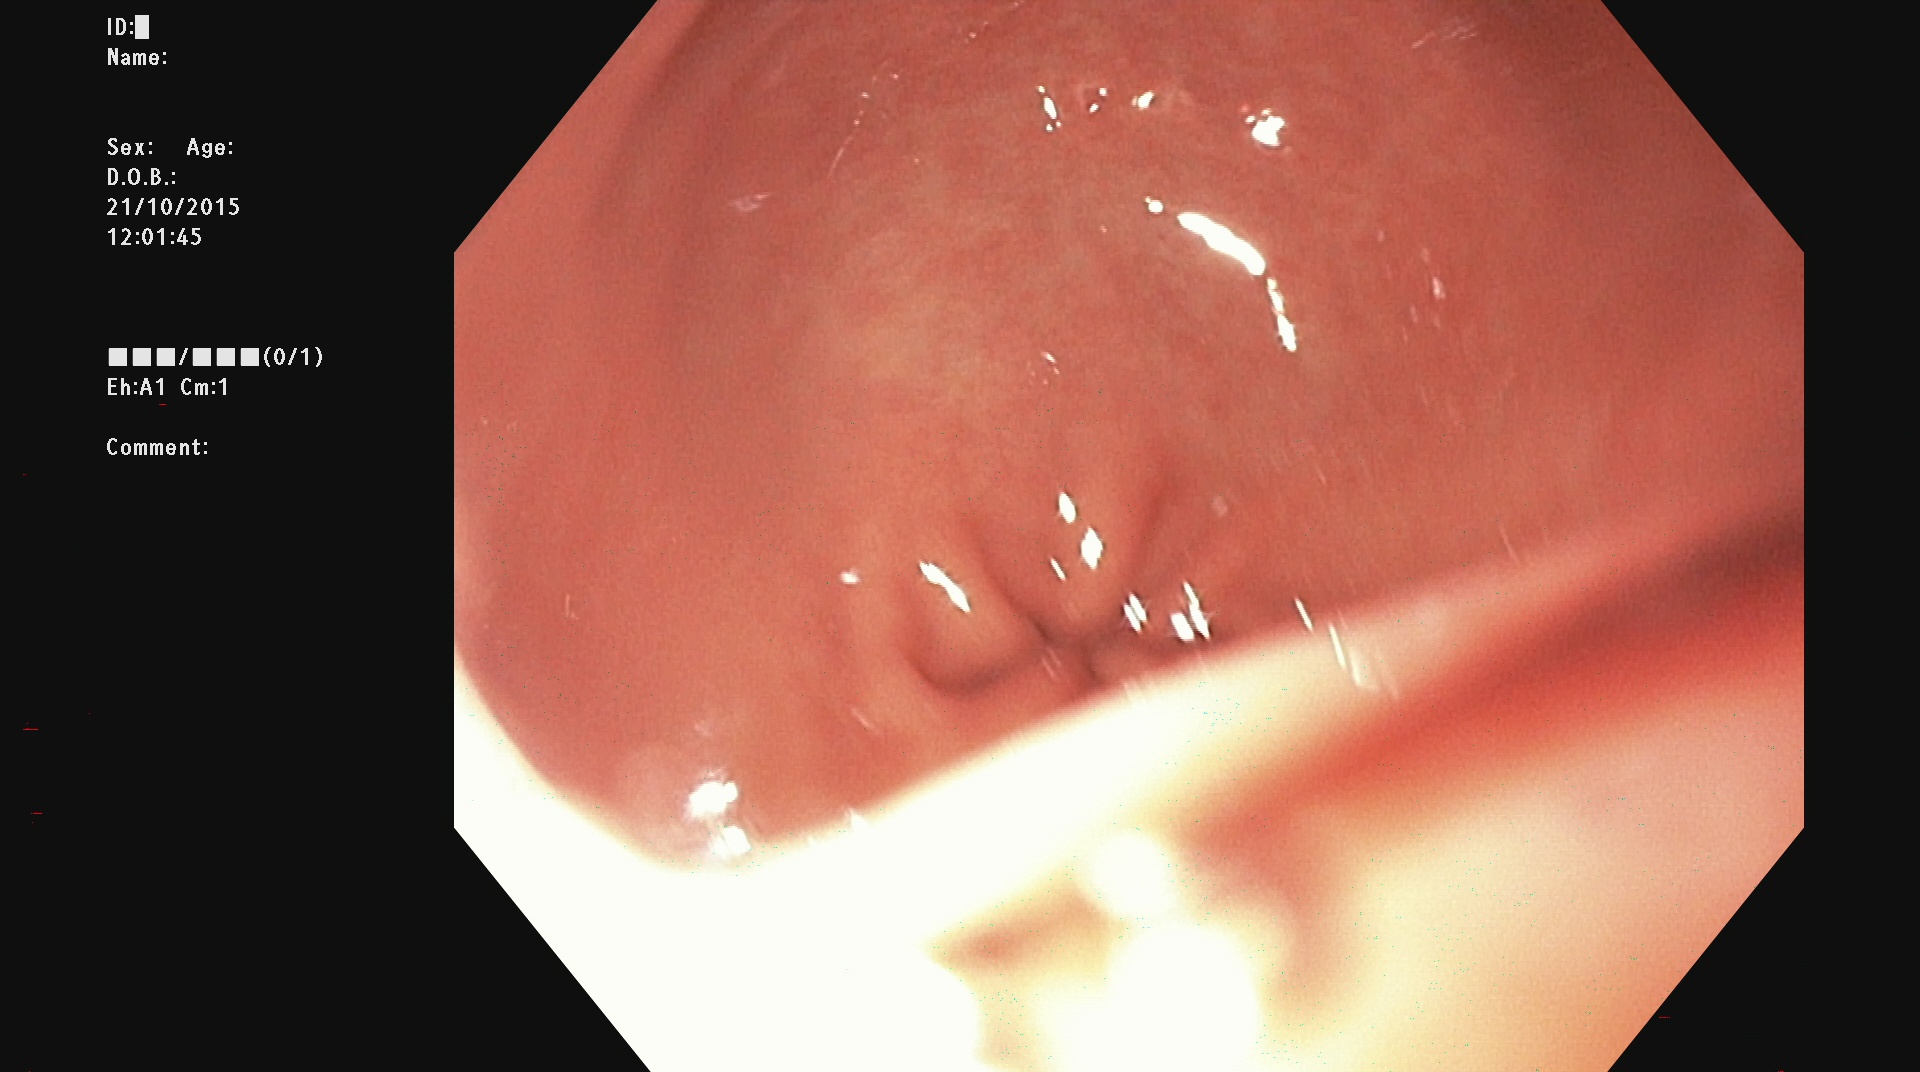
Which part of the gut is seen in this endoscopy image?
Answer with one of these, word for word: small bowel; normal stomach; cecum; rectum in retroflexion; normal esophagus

normal stomach